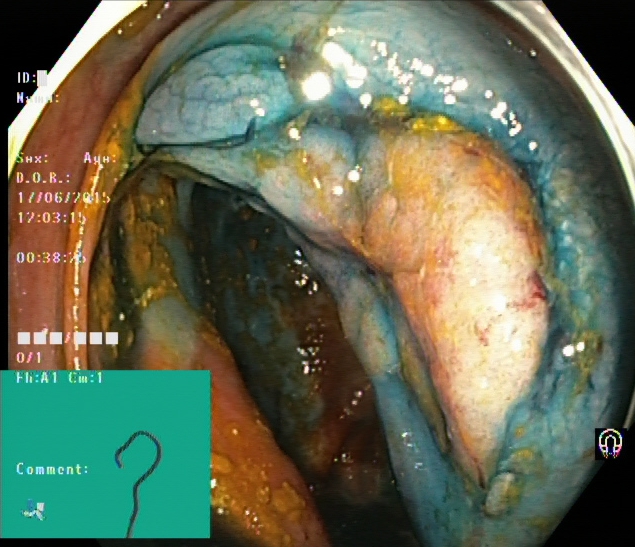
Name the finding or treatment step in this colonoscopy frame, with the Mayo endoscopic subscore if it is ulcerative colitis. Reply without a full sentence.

dyed and lifted polyp (pre-resection)